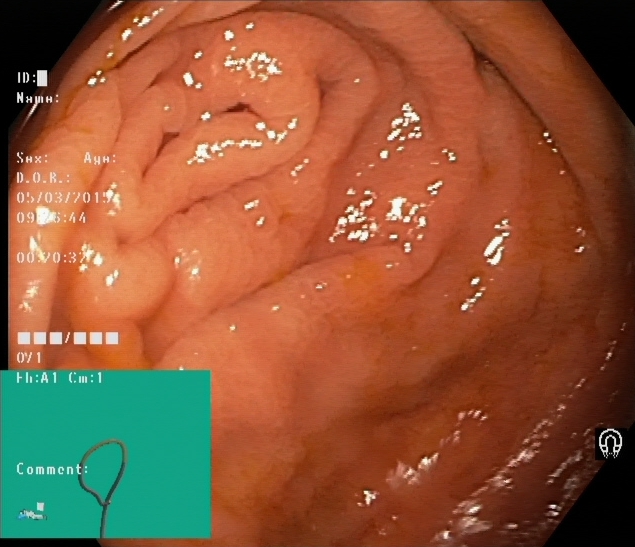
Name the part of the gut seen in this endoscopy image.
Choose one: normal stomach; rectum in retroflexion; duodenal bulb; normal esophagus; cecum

cecum